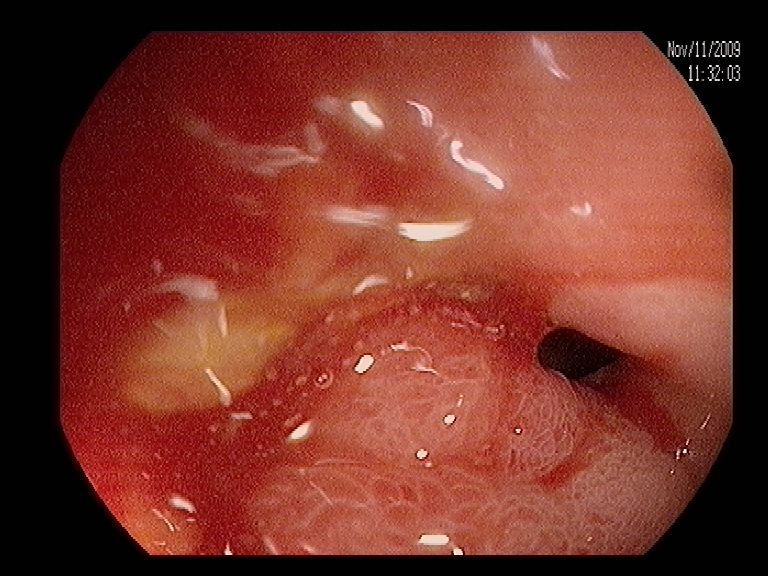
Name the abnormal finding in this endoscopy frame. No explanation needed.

colon polyp